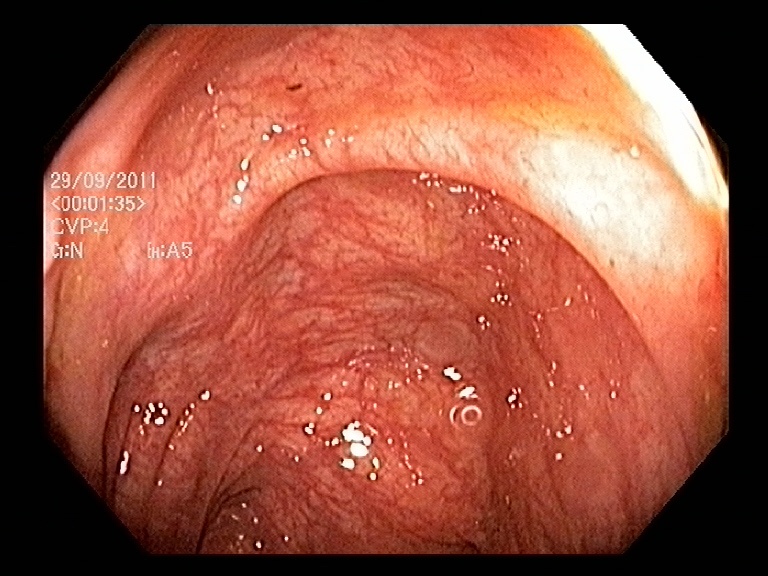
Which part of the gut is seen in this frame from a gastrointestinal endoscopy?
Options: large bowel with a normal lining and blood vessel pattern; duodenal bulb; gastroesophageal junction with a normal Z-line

large bowel with a normal lining and blood vessel pattern